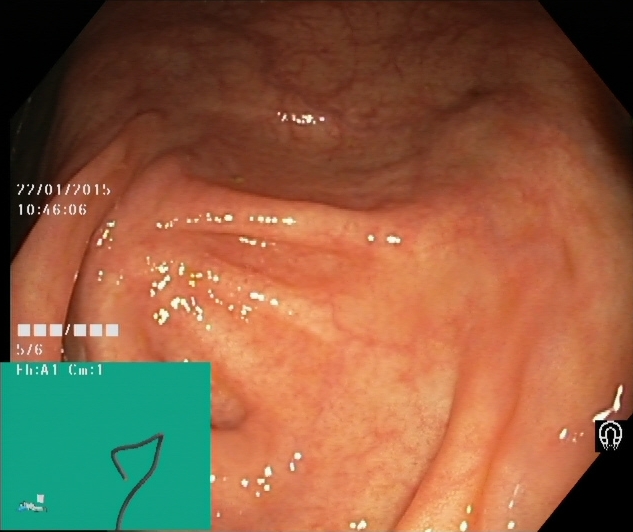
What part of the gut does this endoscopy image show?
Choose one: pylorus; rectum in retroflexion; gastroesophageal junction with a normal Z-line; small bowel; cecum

cecum